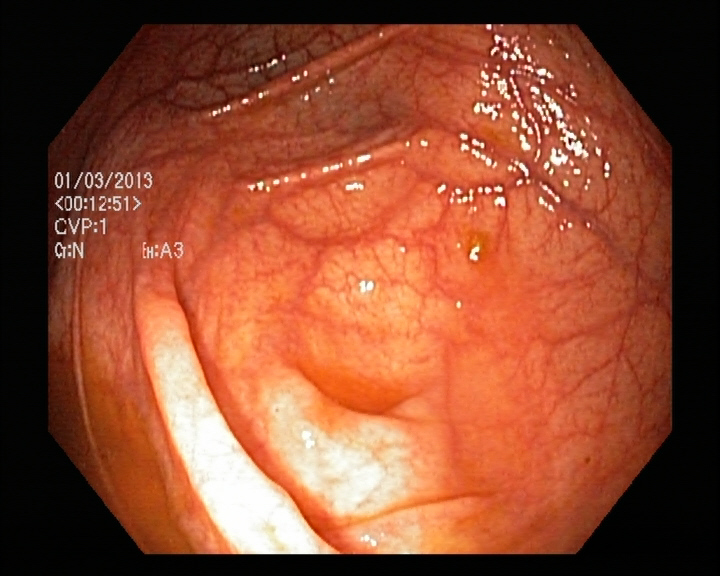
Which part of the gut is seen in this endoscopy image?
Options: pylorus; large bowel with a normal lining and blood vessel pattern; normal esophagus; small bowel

large bowel with a normal lining and blood vessel pattern